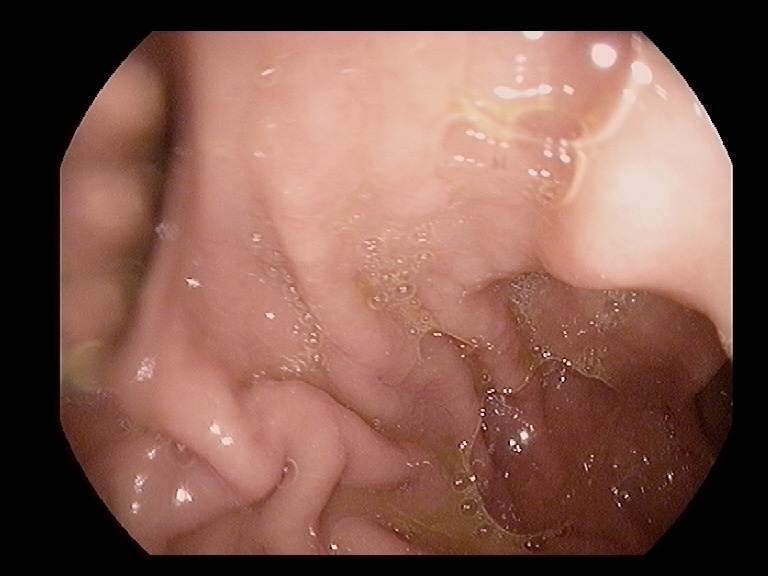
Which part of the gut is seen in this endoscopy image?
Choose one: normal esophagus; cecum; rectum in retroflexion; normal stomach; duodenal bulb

normal stomach